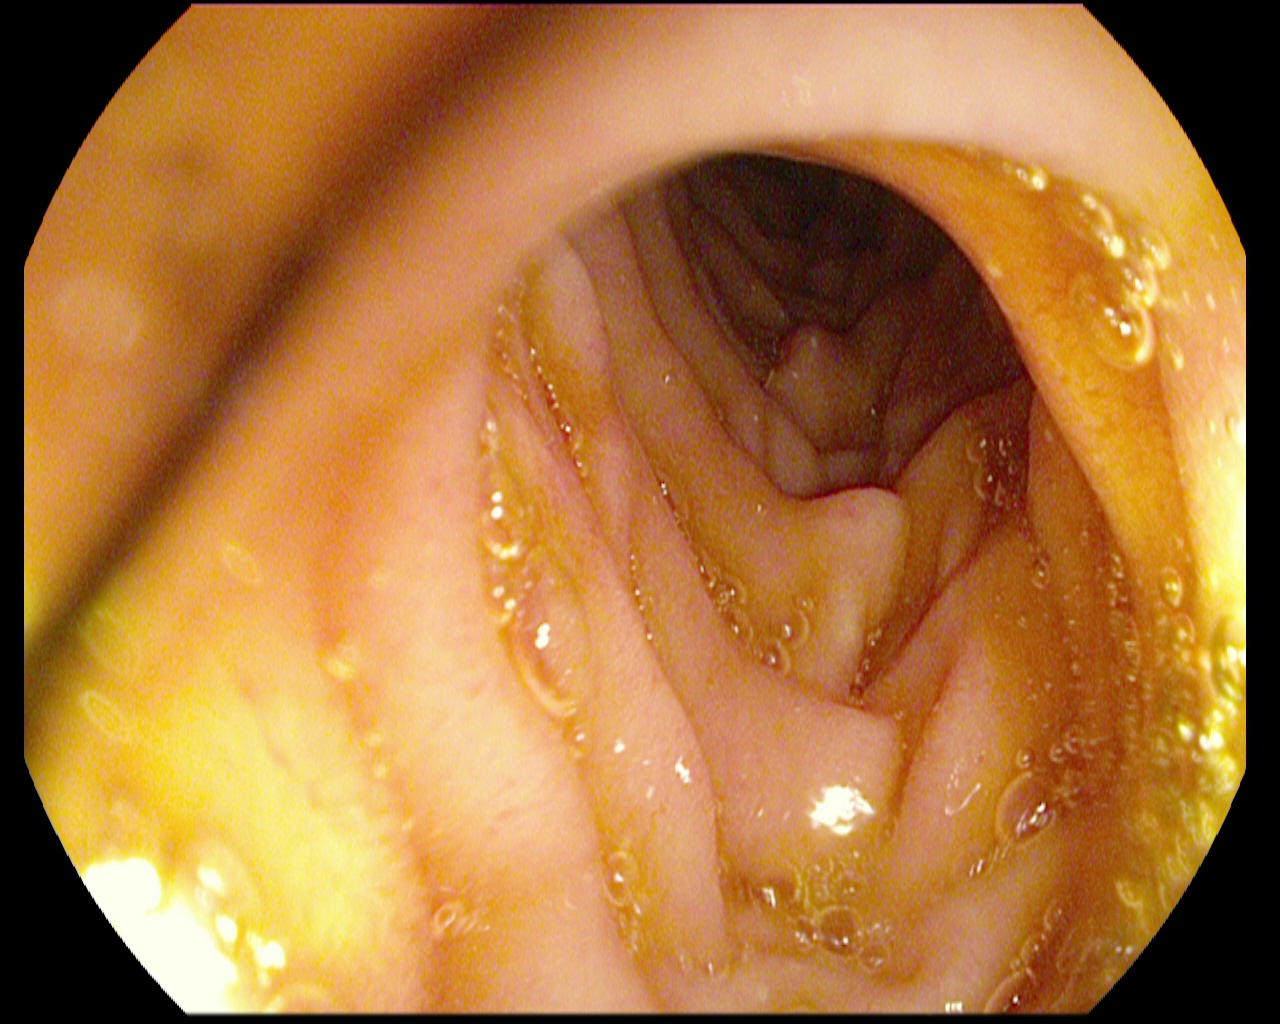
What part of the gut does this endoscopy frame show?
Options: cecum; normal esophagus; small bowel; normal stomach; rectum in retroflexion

small bowel